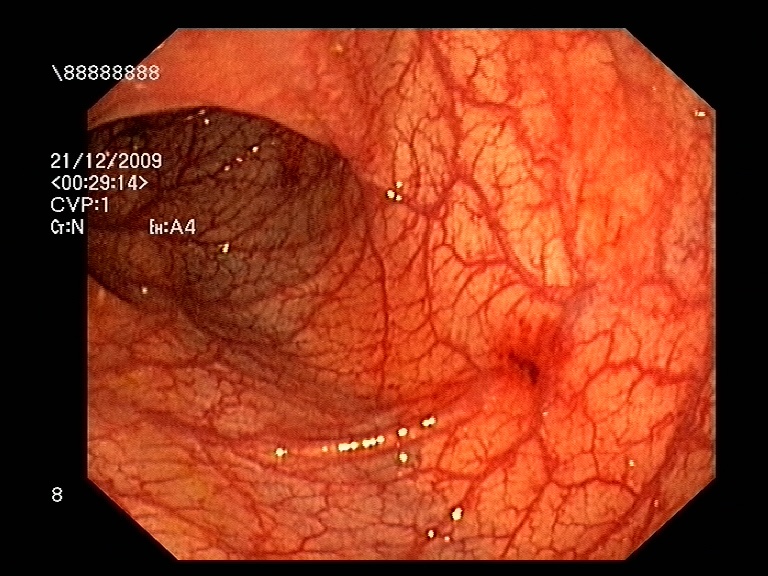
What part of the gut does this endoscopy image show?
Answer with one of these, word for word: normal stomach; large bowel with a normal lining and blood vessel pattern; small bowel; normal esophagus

large bowel with a normal lining and blood vessel pattern